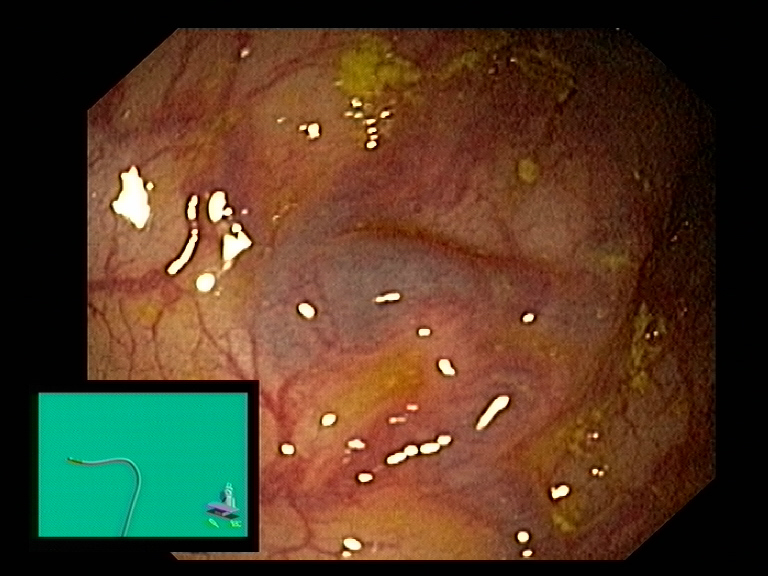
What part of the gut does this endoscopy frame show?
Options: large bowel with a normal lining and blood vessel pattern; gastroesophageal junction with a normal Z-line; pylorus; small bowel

large bowel with a normal lining and blood vessel pattern